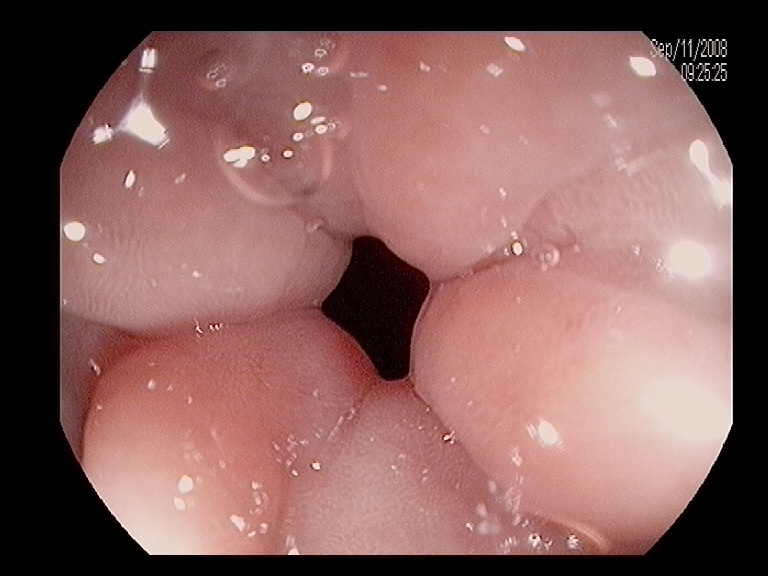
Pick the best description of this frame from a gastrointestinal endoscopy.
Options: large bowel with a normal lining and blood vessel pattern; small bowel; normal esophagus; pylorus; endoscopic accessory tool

pylorus